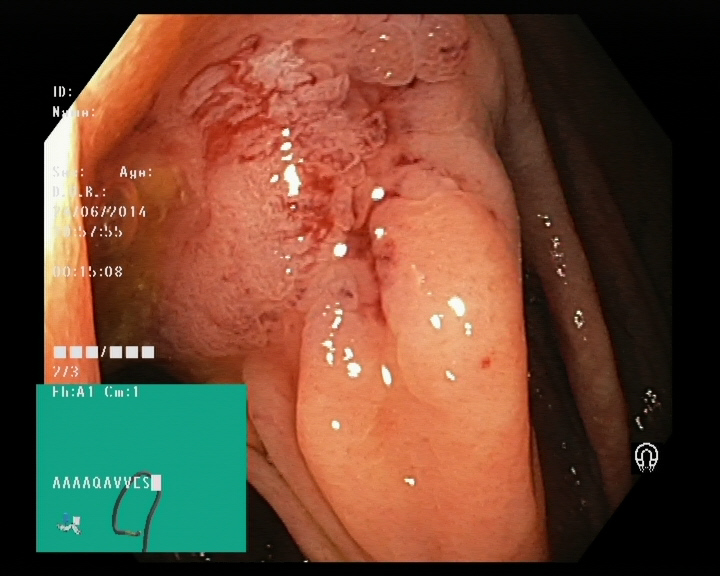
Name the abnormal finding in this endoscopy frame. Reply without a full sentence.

colon polyp